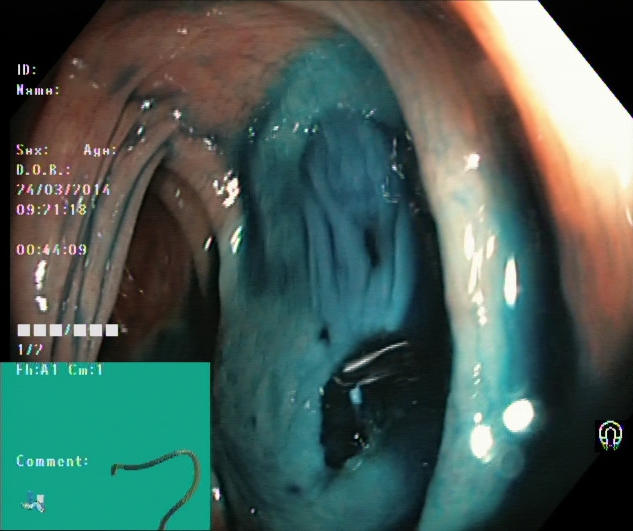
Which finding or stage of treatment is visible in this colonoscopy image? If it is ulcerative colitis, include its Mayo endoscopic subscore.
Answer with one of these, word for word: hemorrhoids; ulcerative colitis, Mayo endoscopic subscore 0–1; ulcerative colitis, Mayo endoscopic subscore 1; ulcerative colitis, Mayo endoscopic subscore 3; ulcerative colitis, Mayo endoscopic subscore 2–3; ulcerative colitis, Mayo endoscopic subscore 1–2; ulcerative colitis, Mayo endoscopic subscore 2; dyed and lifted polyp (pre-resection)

dyed and lifted polyp (pre-resection)